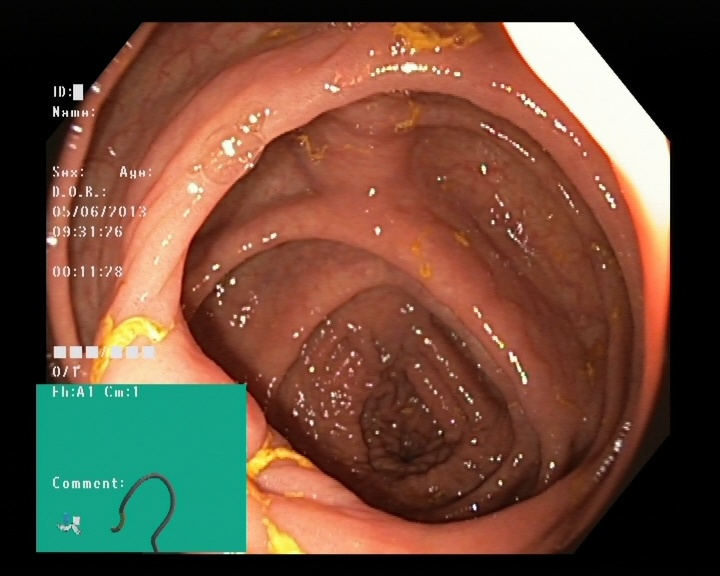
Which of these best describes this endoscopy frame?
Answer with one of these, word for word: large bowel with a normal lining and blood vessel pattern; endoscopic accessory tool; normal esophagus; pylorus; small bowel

large bowel with a normal lining and blood vessel pattern